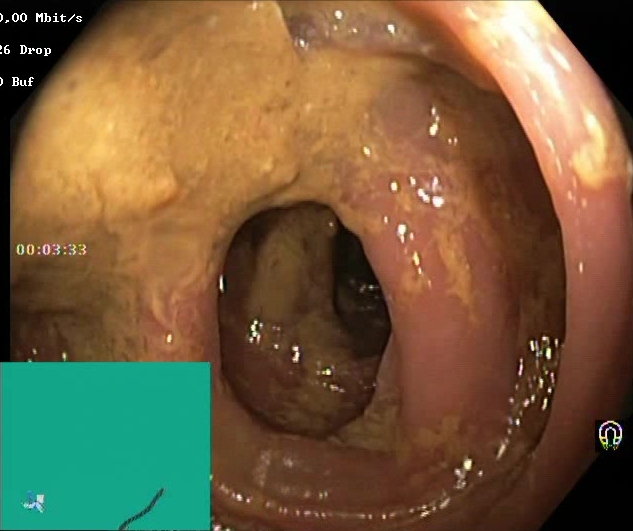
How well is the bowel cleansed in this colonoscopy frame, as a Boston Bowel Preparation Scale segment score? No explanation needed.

Boston Bowel Preparation Scale score 0–1 (inadequate preparation)